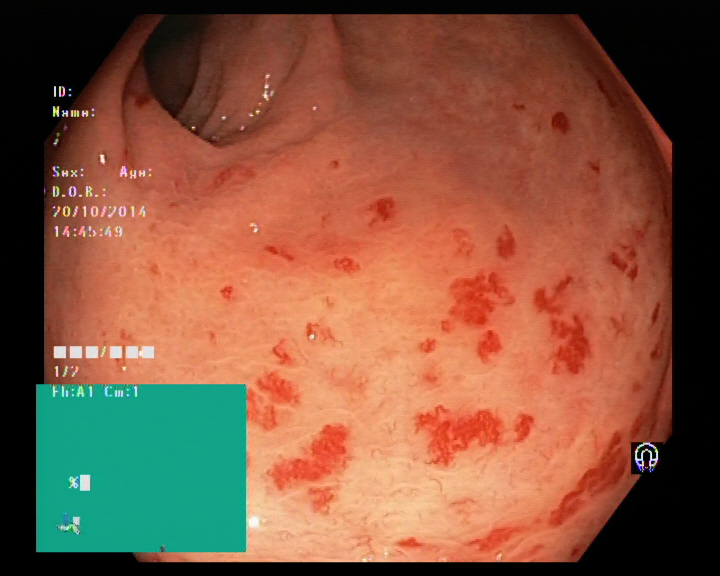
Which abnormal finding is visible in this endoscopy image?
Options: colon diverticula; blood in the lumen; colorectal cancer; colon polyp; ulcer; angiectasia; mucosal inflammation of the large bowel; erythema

angiectasia